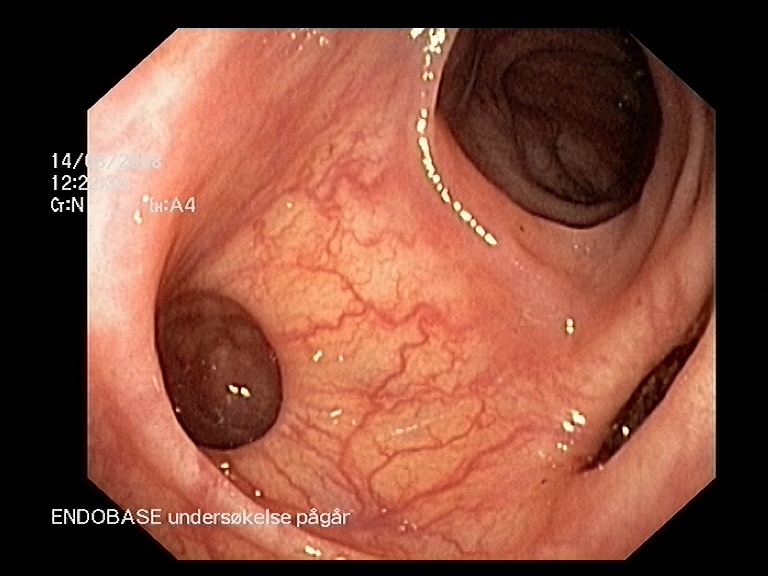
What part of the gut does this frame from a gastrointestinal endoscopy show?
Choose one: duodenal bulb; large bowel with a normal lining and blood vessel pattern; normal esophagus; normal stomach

large bowel with a normal lining and blood vessel pattern